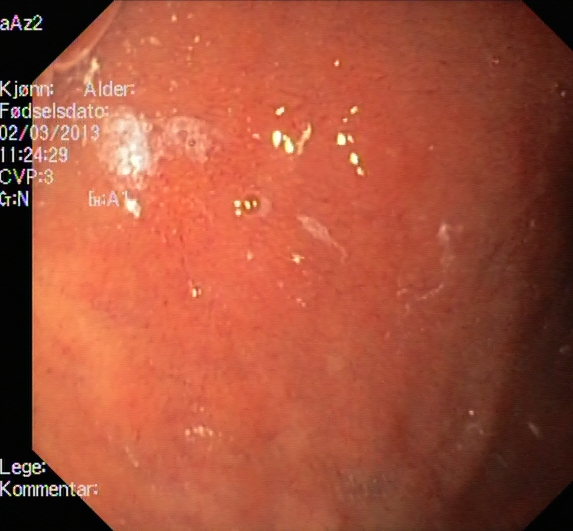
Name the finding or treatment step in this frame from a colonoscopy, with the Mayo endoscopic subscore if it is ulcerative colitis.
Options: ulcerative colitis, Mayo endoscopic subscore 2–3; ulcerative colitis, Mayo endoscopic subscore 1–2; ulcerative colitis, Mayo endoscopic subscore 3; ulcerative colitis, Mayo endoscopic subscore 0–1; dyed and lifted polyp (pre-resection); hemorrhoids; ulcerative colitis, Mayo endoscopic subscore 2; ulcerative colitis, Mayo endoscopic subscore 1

ulcerative colitis, Mayo endoscopic subscore 2